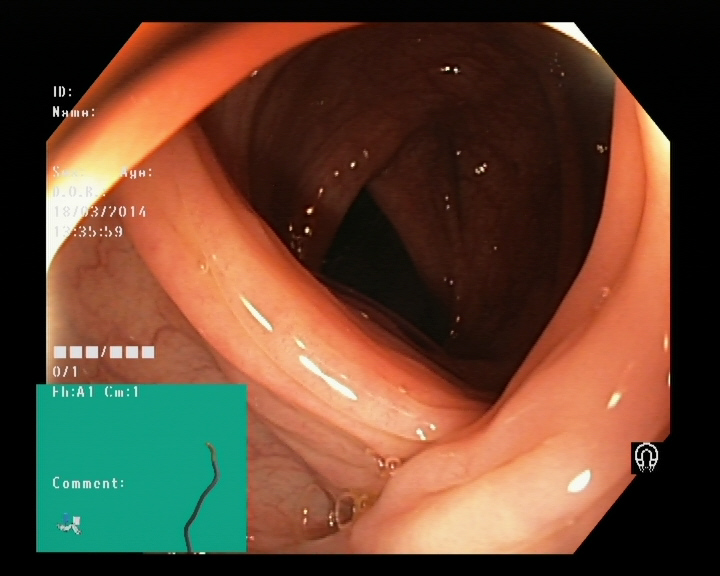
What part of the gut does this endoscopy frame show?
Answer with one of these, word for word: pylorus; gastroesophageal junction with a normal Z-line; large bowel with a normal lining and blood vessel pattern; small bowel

large bowel with a normal lining and blood vessel pattern